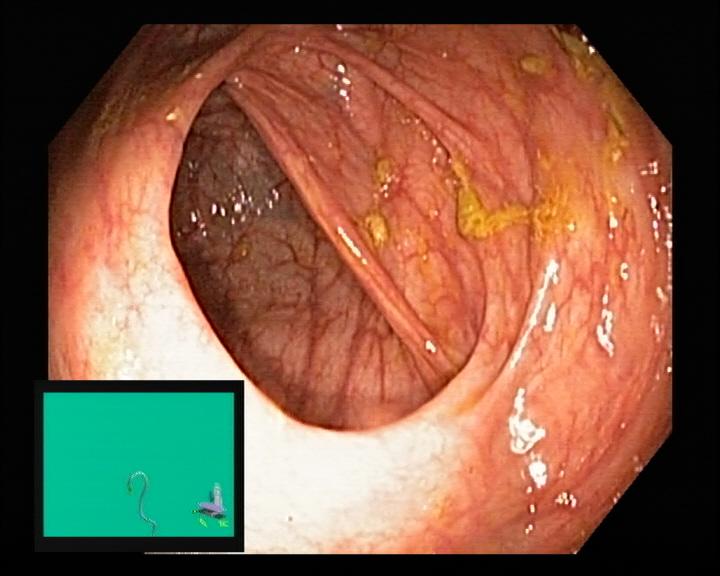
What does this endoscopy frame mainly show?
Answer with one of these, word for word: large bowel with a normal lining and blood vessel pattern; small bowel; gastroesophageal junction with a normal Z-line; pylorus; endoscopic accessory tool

large bowel with a normal lining and blood vessel pattern